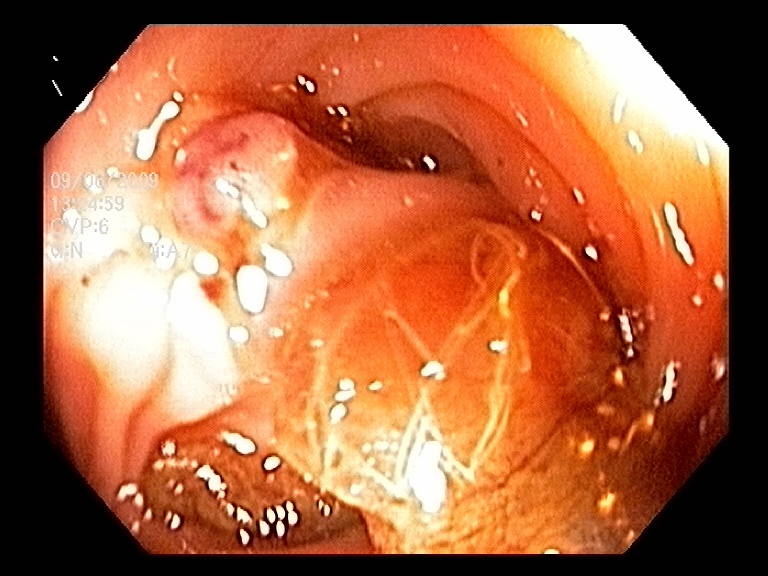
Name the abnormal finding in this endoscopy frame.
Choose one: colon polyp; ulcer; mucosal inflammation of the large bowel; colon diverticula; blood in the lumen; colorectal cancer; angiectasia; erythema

colorectal cancer